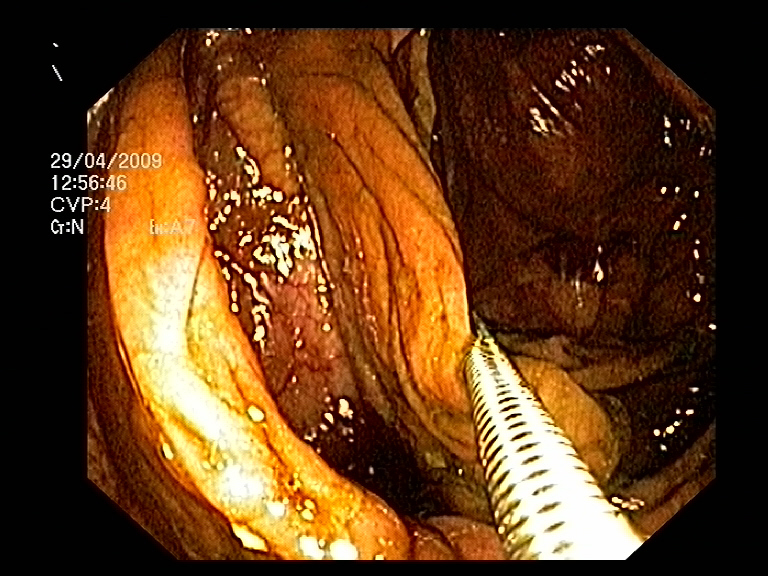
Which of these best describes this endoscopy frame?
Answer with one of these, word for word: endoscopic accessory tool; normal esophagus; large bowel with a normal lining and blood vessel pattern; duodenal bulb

endoscopic accessory tool